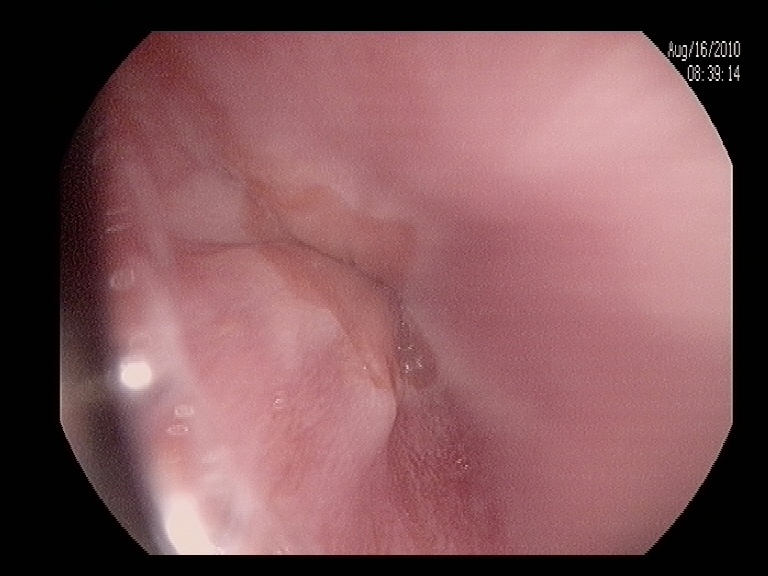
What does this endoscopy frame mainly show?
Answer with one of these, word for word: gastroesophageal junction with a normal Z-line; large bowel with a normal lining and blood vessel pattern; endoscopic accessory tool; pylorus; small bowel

gastroesophageal junction with a normal Z-line